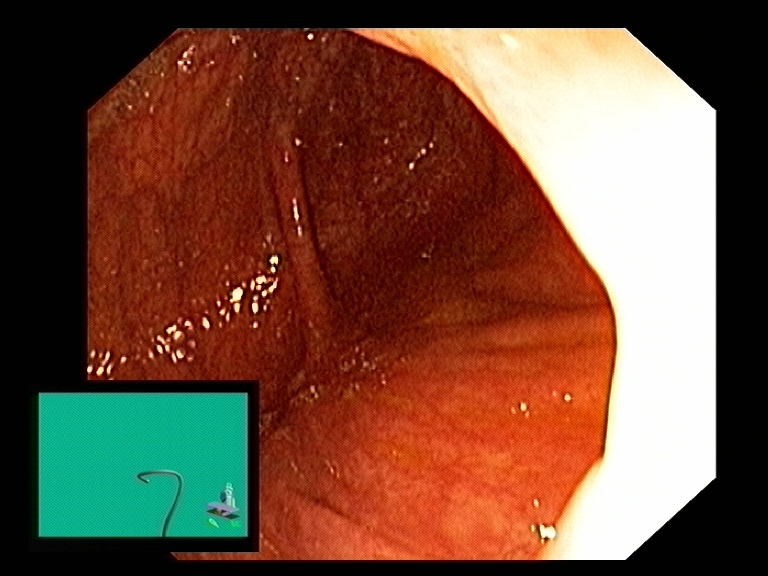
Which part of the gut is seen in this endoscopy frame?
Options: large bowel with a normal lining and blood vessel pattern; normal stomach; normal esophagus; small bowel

large bowel with a normal lining and blood vessel pattern